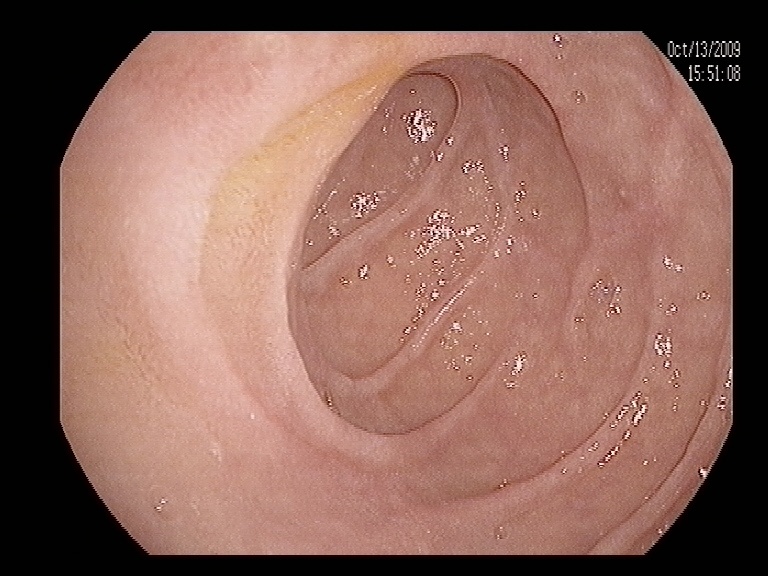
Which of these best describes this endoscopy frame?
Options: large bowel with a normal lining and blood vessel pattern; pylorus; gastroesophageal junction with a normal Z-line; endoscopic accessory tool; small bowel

small bowel